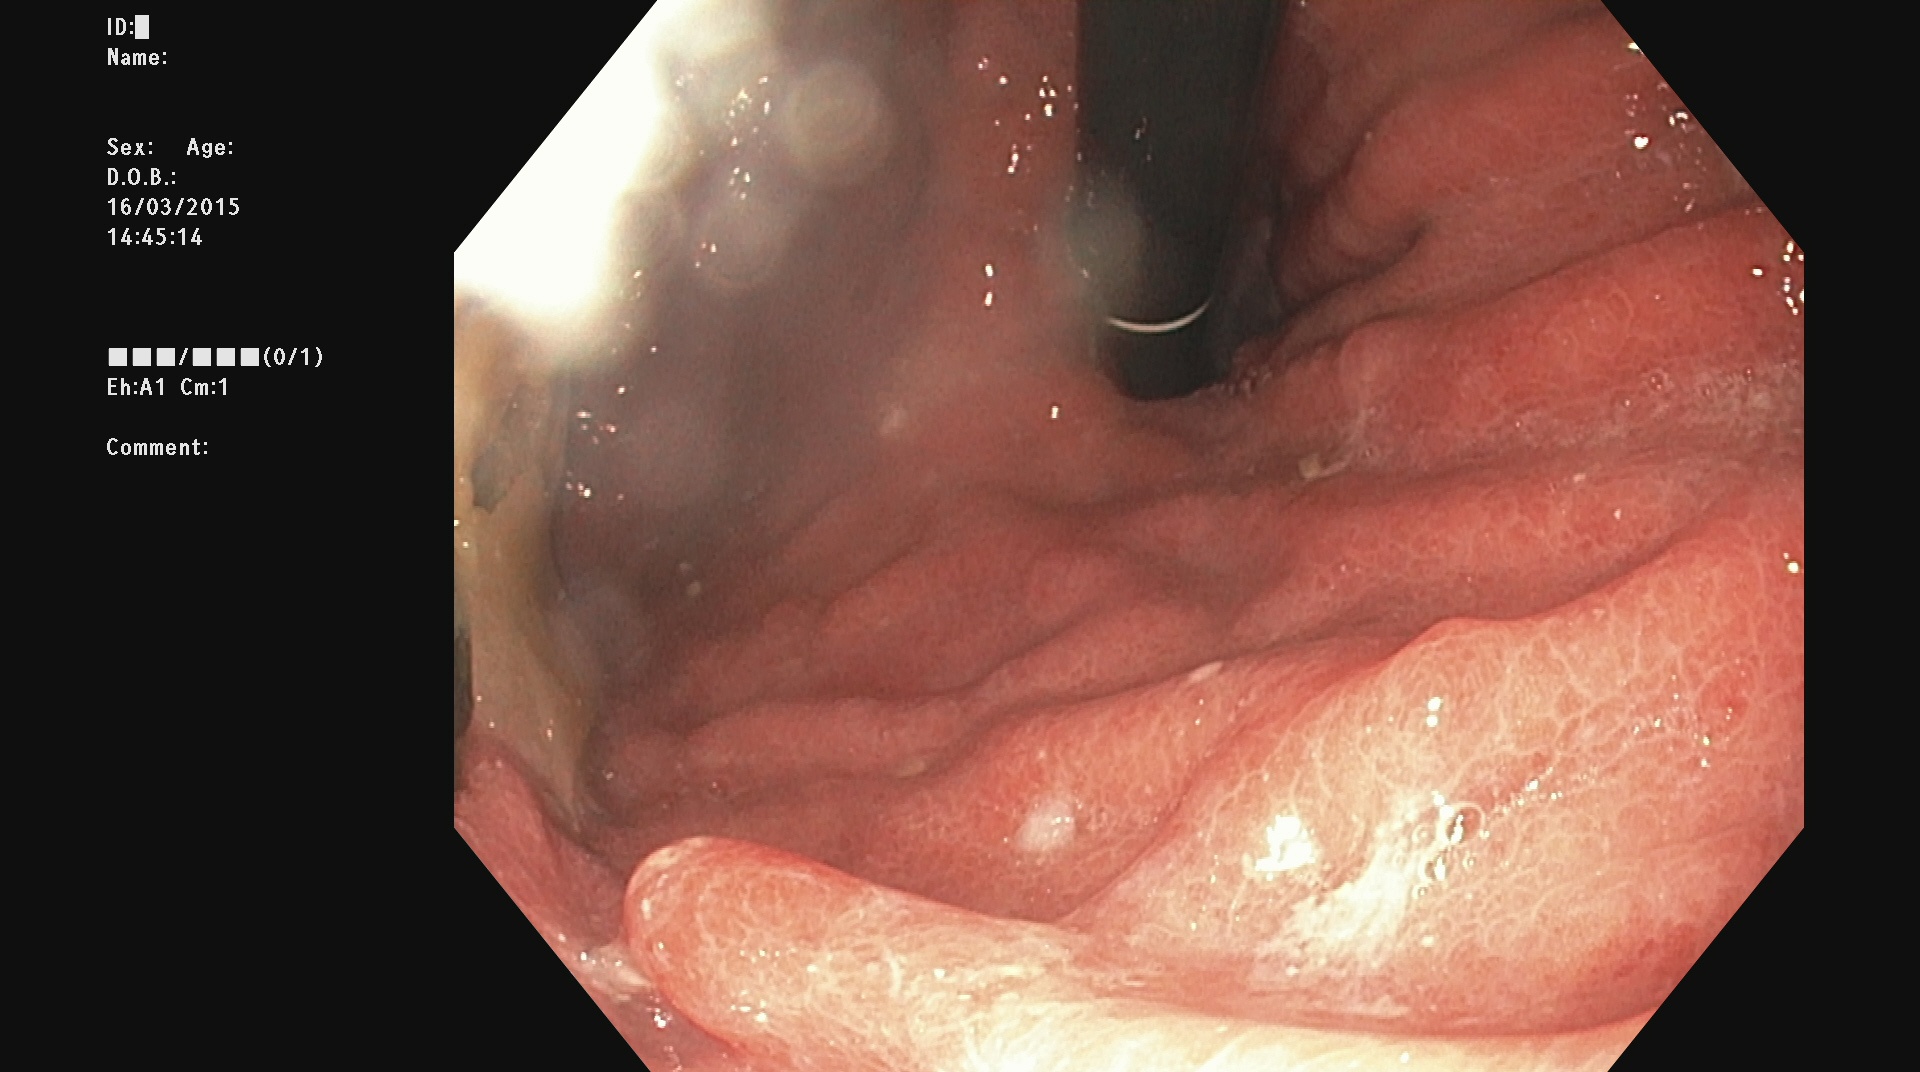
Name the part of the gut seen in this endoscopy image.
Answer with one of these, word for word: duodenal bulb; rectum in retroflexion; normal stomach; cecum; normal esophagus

normal stomach